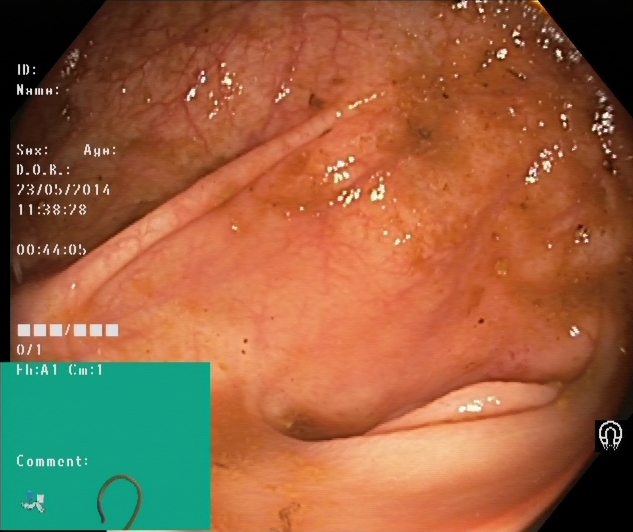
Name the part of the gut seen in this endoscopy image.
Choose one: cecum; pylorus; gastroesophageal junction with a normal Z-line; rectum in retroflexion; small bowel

cecum